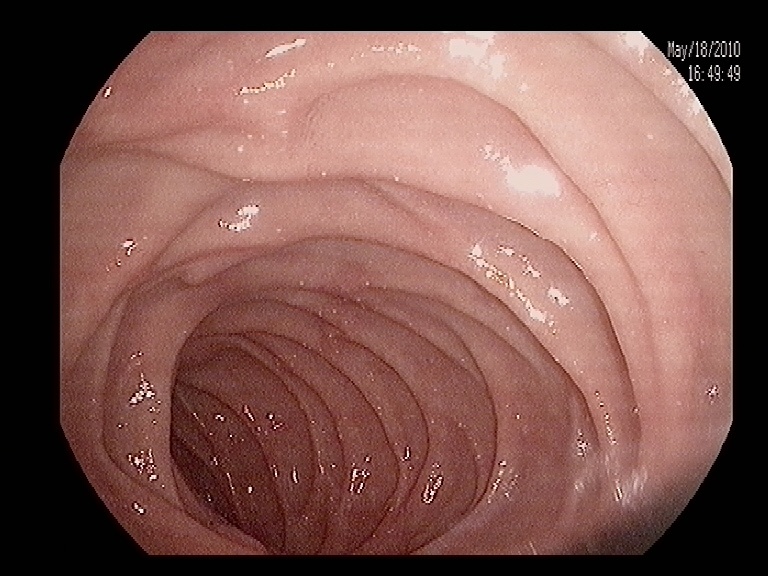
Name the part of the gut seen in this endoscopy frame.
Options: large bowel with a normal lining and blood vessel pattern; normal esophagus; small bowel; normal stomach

small bowel